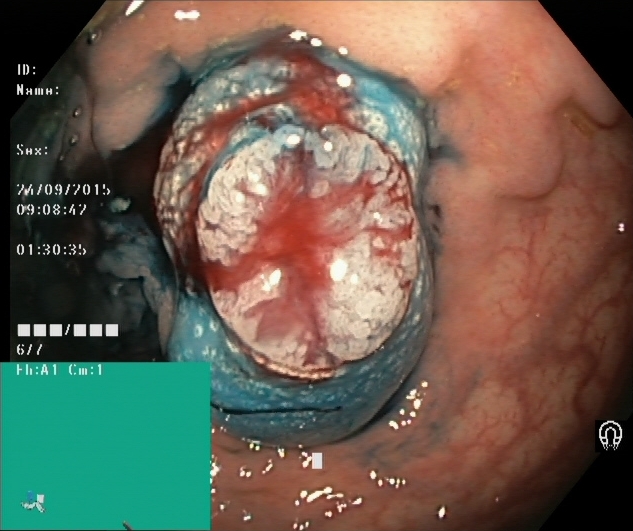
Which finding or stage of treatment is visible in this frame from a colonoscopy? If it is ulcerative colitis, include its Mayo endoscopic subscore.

dyed and lifted polyp (pre-resection)